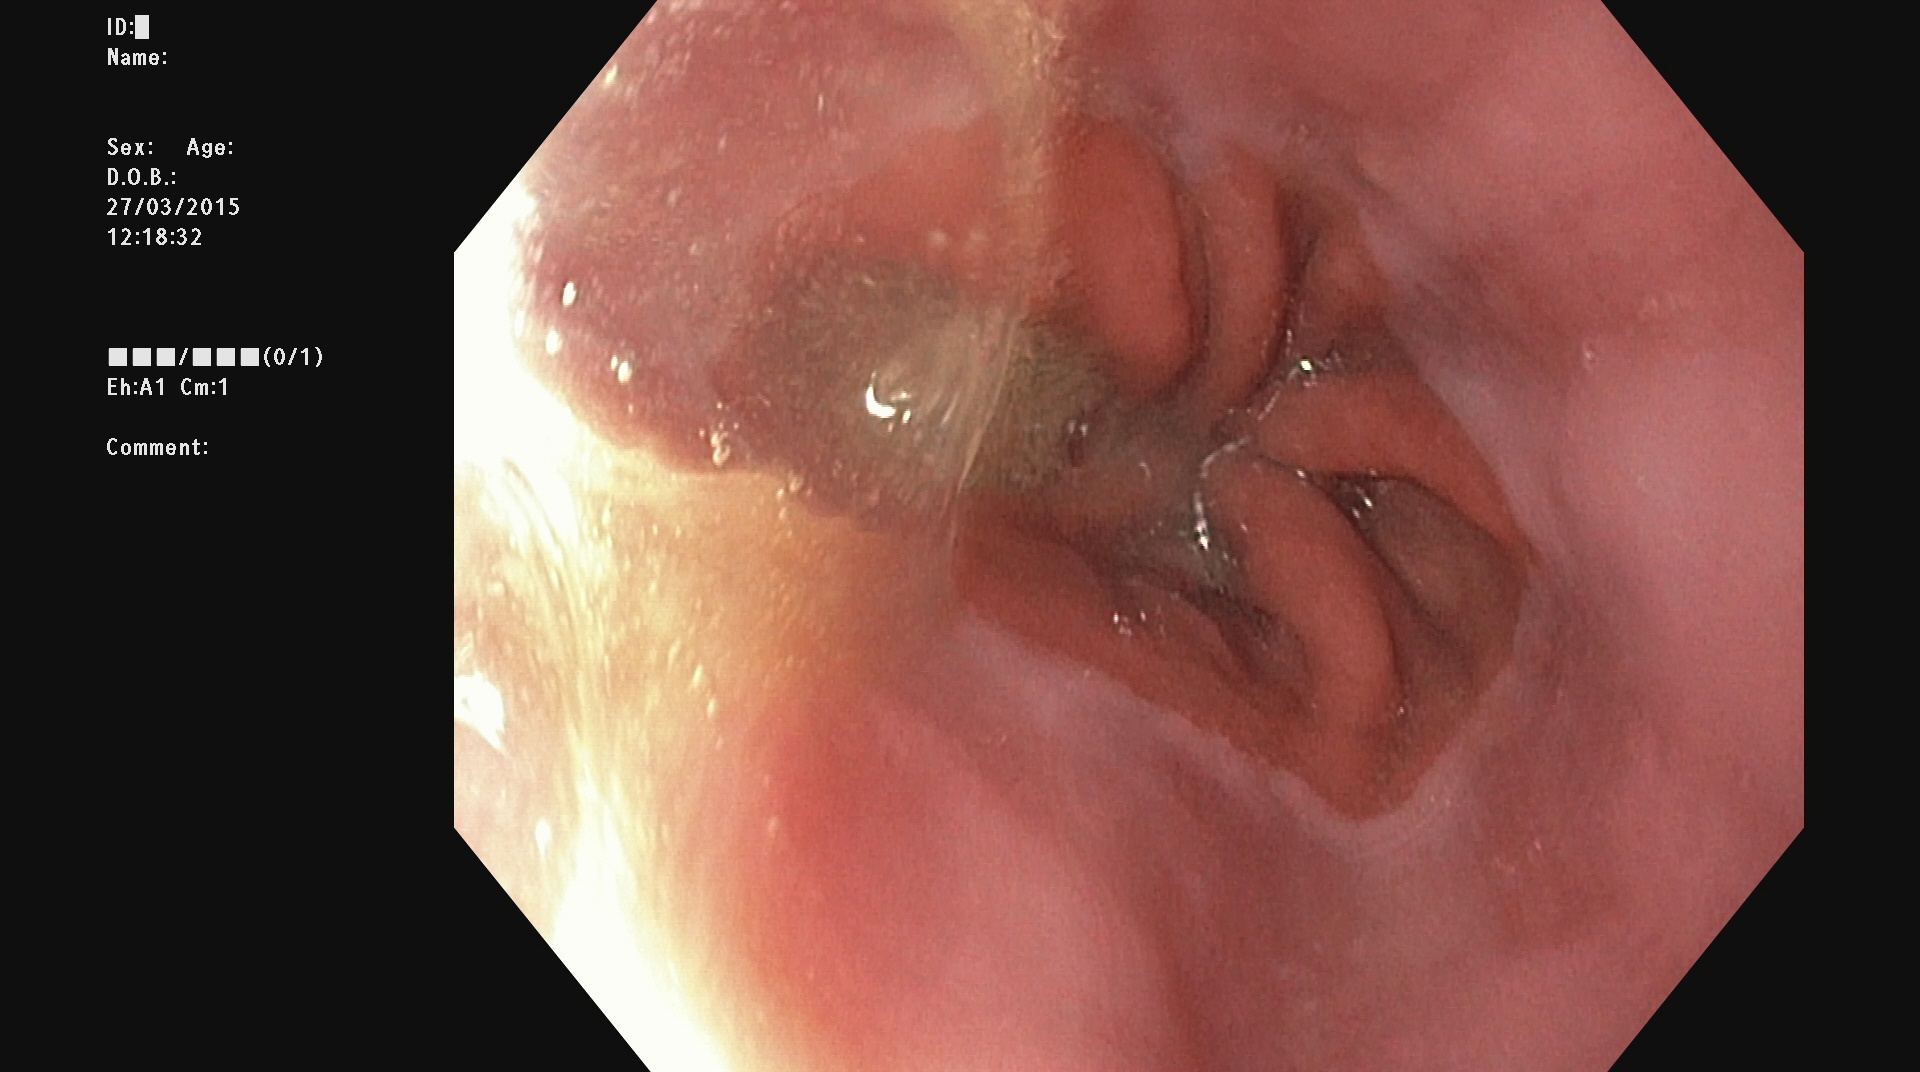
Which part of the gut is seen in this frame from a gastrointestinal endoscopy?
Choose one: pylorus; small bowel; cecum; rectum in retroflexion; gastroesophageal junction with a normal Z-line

gastroesophageal junction with a normal Z-line